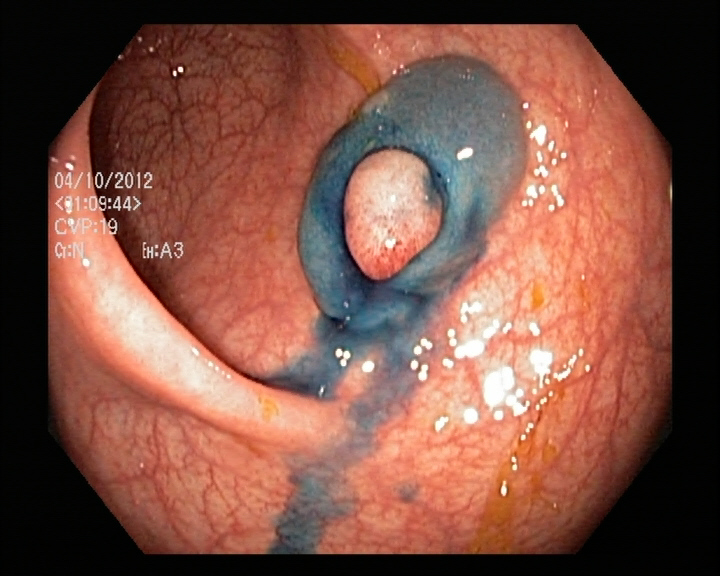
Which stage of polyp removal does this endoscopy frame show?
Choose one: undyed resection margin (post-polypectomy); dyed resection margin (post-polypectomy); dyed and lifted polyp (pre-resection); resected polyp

dyed and lifted polyp (pre-resection)